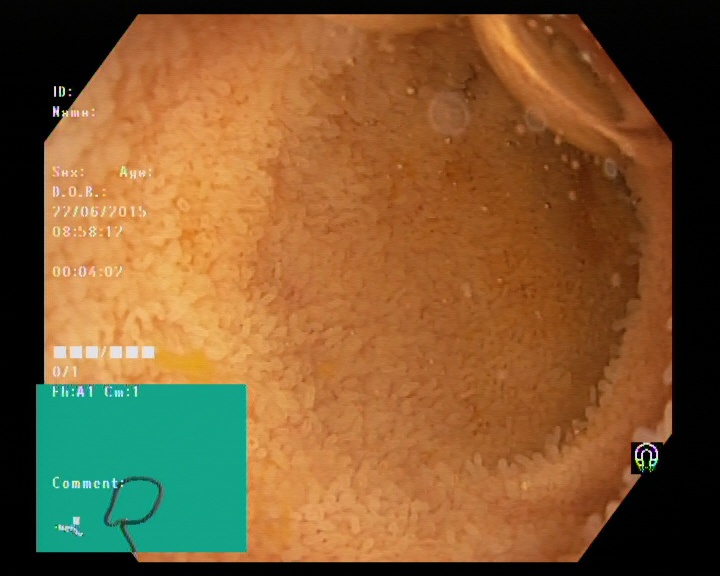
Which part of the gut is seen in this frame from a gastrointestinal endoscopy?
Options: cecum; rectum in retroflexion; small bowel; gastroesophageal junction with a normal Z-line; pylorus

small bowel